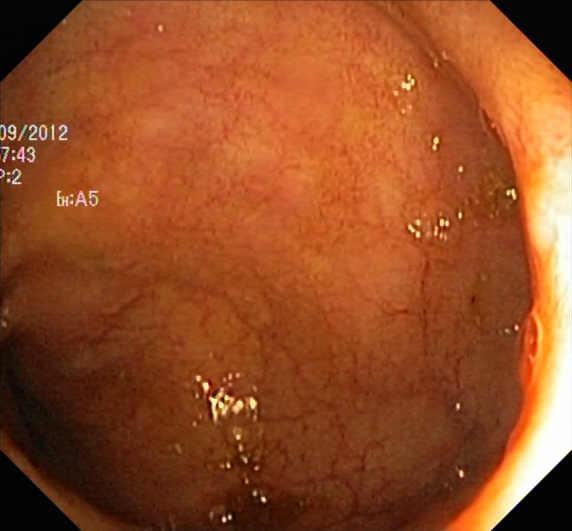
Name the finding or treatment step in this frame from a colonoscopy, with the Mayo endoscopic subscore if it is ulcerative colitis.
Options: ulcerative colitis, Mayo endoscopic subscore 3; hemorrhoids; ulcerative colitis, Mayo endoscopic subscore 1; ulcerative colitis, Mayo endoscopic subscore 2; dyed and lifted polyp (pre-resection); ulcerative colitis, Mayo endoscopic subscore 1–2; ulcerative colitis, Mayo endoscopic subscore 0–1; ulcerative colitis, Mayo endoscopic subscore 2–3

ulcerative colitis, Mayo endoscopic subscore 1